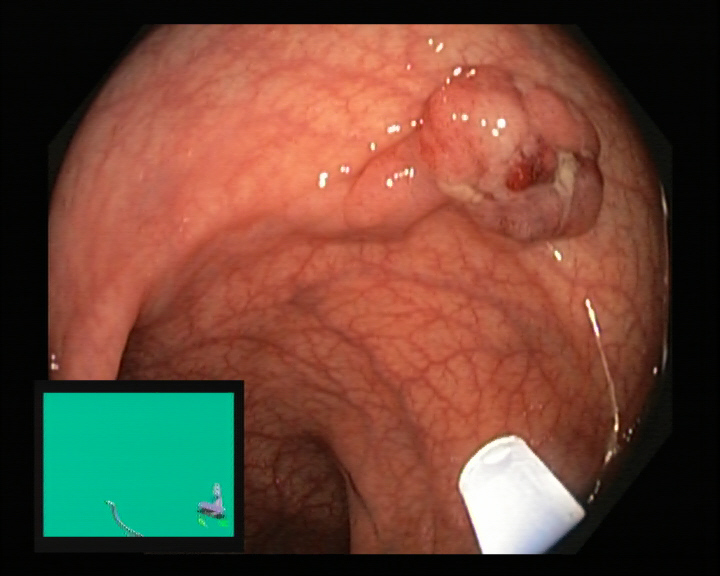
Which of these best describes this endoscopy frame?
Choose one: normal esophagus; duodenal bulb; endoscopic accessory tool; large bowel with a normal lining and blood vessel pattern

endoscopic accessory tool